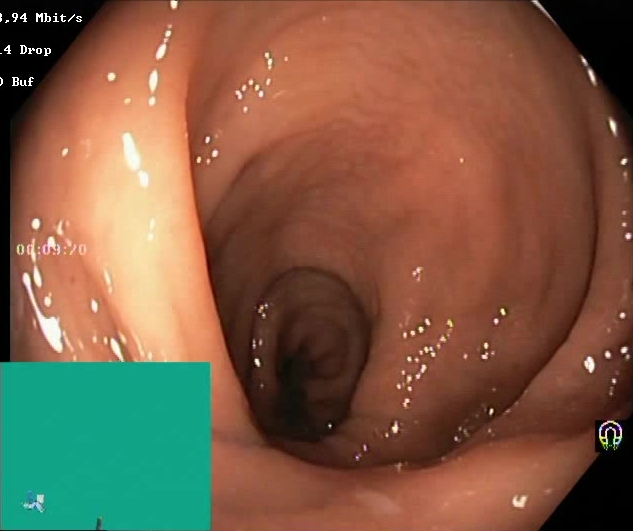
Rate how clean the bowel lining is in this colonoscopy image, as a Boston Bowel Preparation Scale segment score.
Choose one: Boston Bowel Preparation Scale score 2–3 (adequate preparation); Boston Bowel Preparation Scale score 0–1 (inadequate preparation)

Boston Bowel Preparation Scale score 2–3 (adequate preparation)